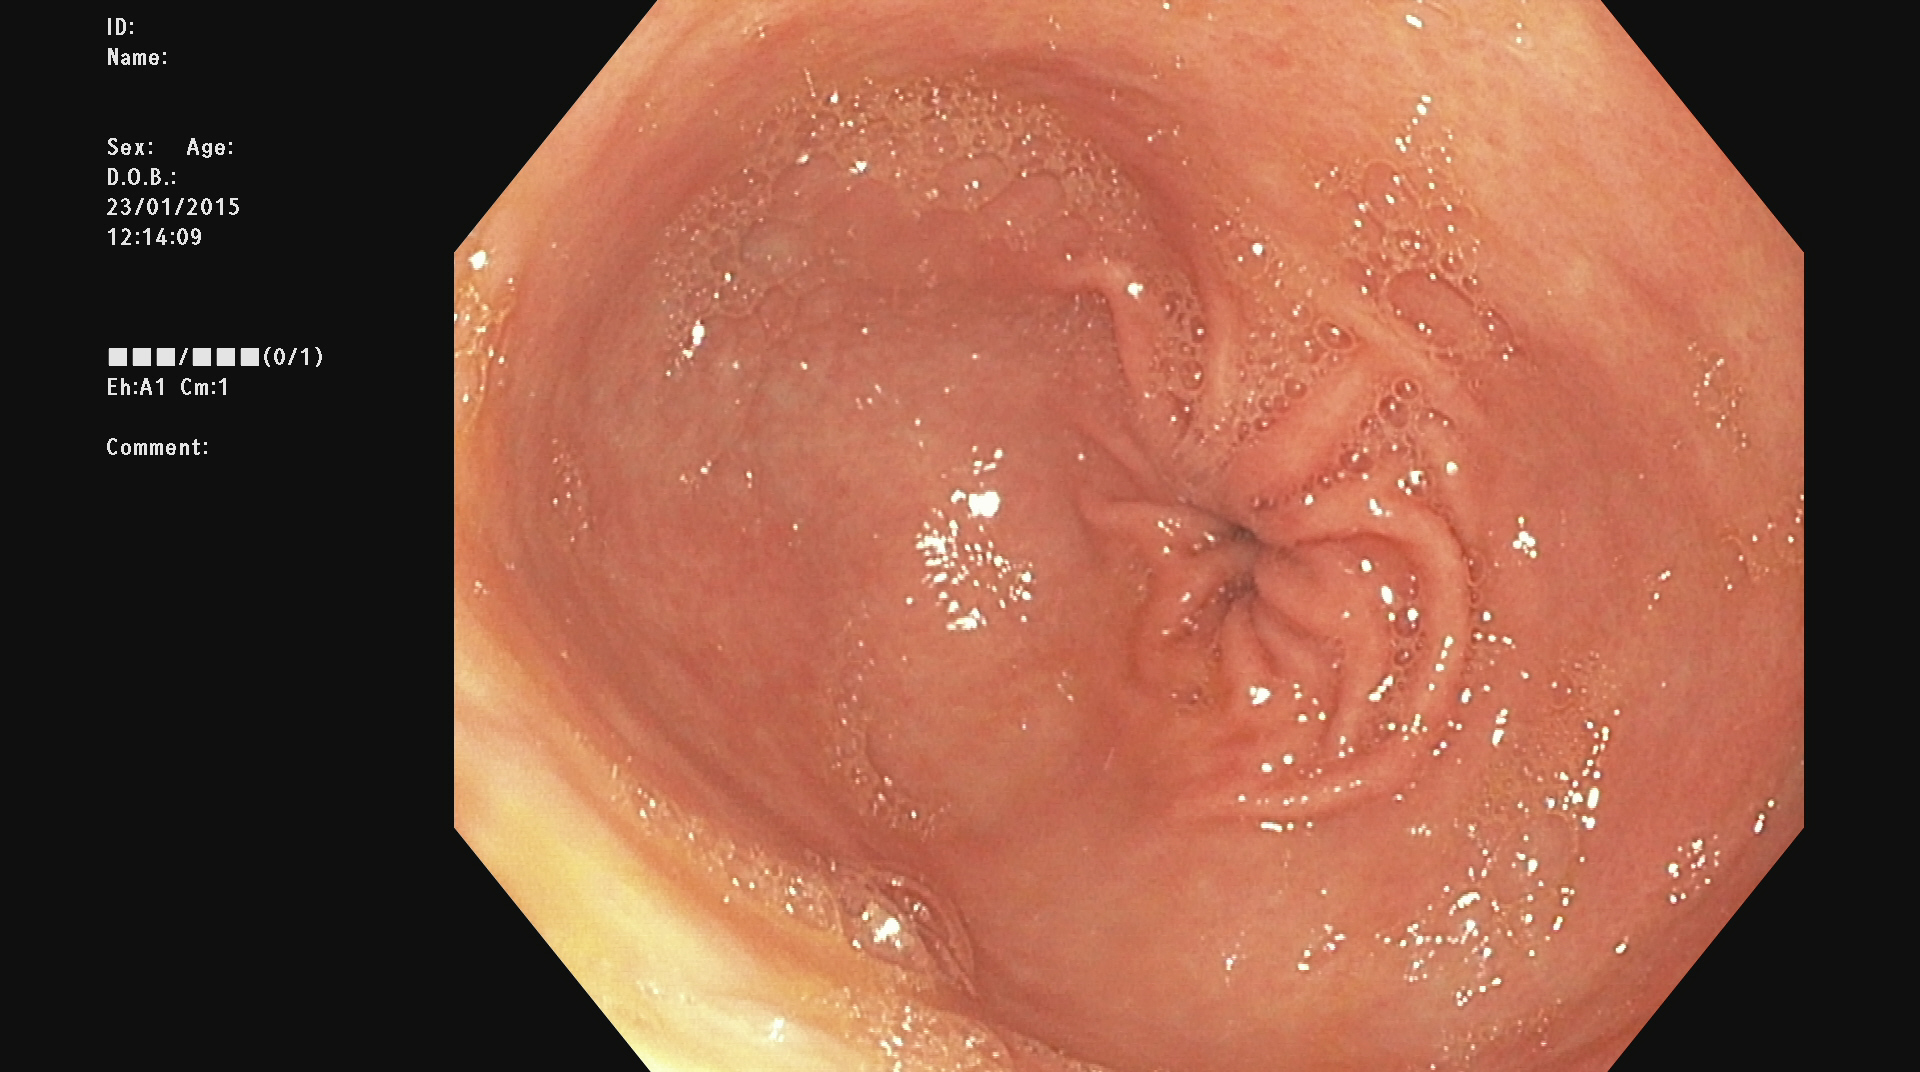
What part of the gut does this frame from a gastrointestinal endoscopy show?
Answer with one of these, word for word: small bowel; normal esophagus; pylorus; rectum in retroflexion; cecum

pylorus